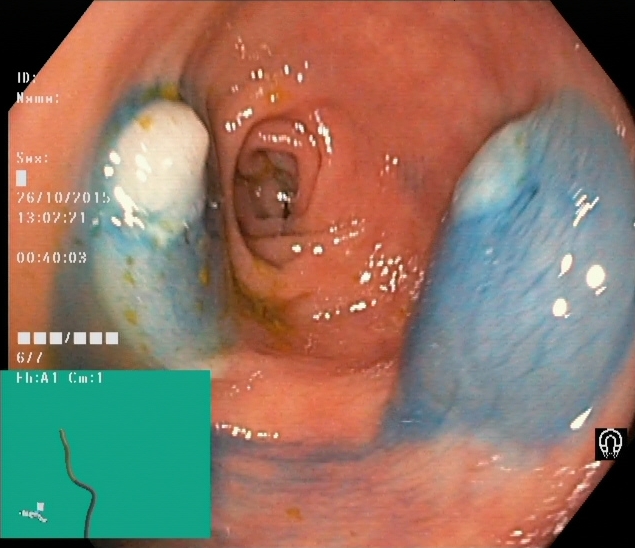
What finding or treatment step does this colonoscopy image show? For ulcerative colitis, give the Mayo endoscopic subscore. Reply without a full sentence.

dyed and lifted polyp (pre-resection)